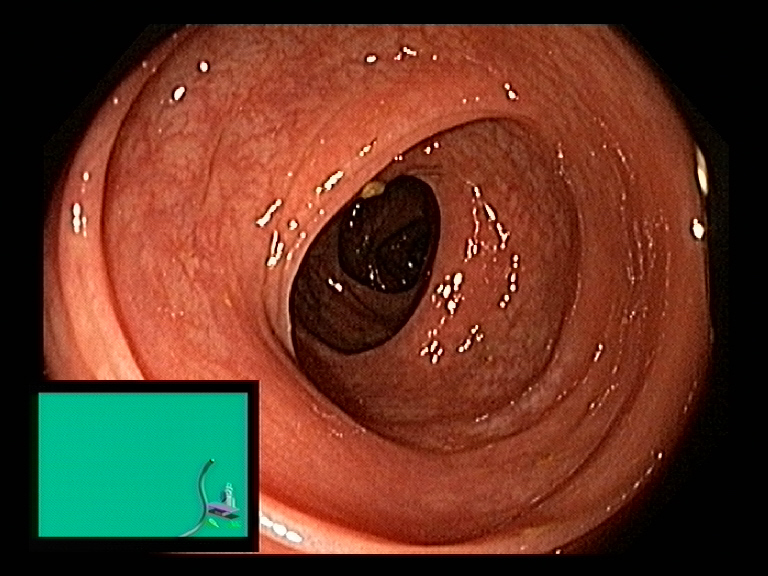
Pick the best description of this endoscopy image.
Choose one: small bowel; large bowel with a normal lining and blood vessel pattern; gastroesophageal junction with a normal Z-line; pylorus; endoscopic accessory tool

large bowel with a normal lining and blood vessel pattern